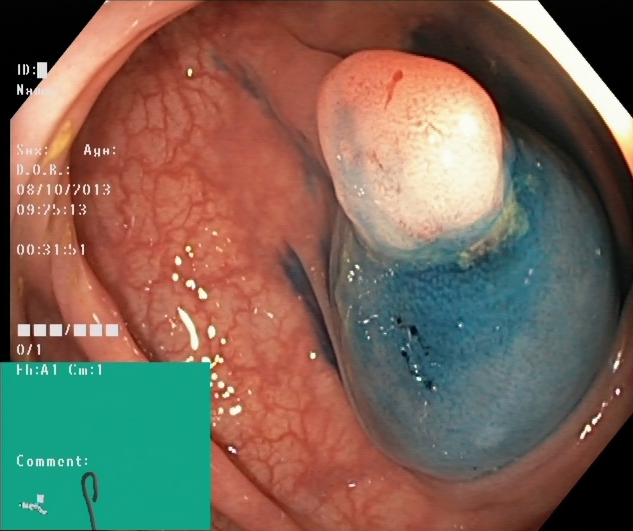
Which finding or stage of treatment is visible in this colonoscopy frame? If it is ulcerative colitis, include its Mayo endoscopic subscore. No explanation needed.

dyed and lifted polyp (pre-resection)